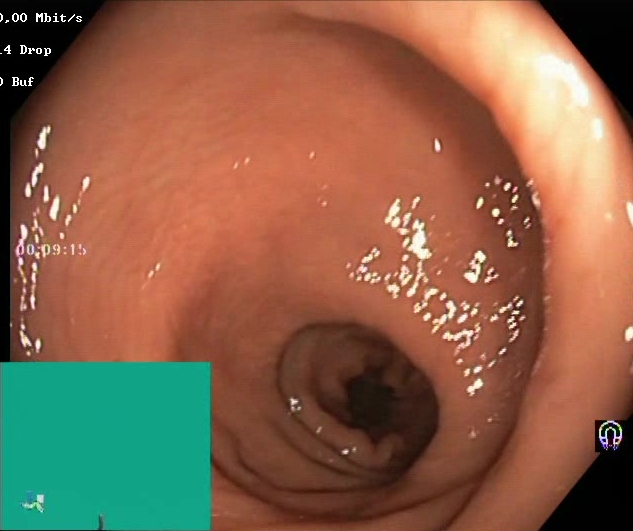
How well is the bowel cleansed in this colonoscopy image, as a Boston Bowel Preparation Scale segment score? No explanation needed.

Boston Bowel Preparation Scale score 2–3 (adequate preparation)